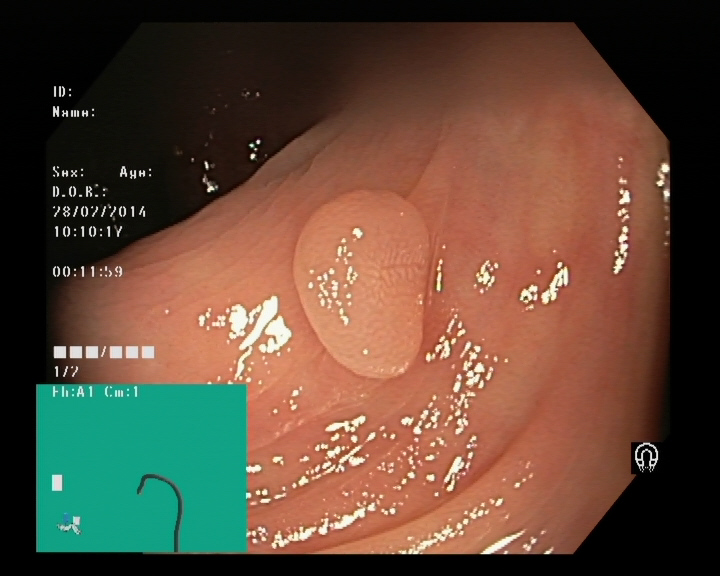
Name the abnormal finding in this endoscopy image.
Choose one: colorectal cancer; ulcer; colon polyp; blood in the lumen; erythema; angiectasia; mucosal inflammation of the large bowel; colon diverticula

colon polyp